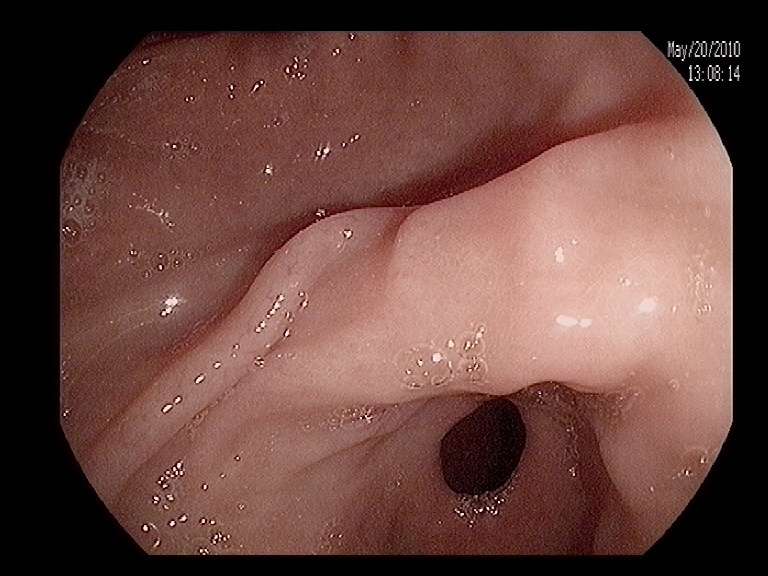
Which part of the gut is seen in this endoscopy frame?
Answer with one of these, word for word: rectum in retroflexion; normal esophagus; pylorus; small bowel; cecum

pylorus